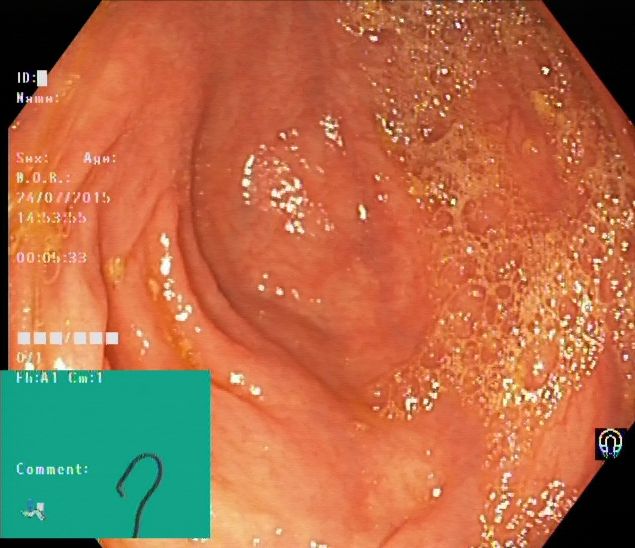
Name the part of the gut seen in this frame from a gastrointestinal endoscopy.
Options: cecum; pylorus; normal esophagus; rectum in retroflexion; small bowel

cecum